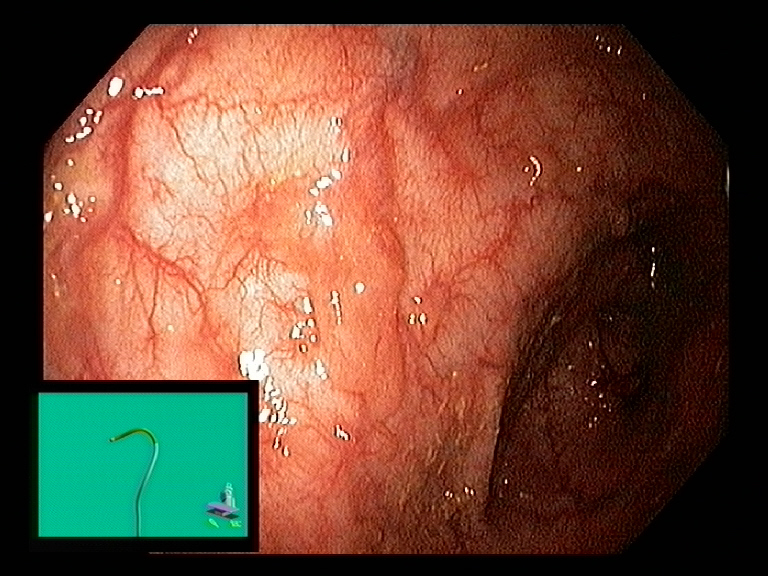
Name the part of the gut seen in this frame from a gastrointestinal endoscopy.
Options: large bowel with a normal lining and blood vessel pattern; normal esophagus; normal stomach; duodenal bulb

large bowel with a normal lining and blood vessel pattern